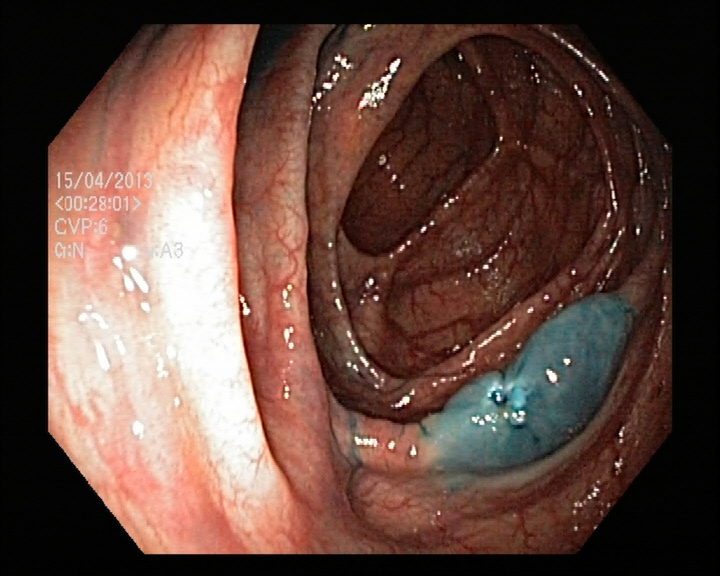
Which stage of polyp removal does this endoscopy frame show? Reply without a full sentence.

dyed resection margin (post-polypectomy)